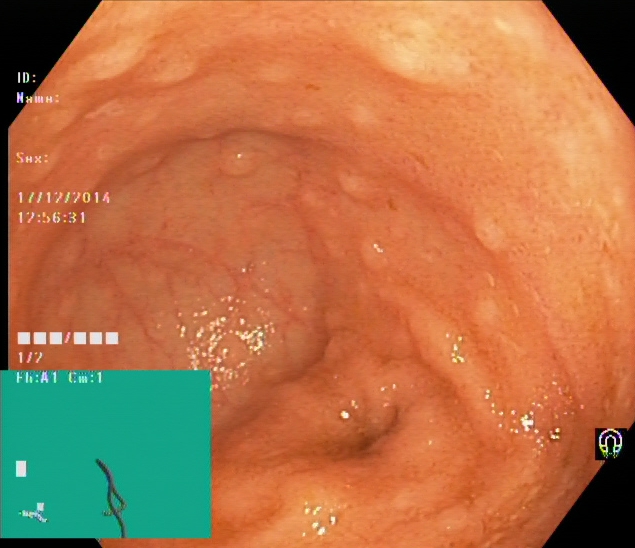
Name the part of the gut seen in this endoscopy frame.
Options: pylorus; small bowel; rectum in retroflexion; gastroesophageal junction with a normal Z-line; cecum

cecum